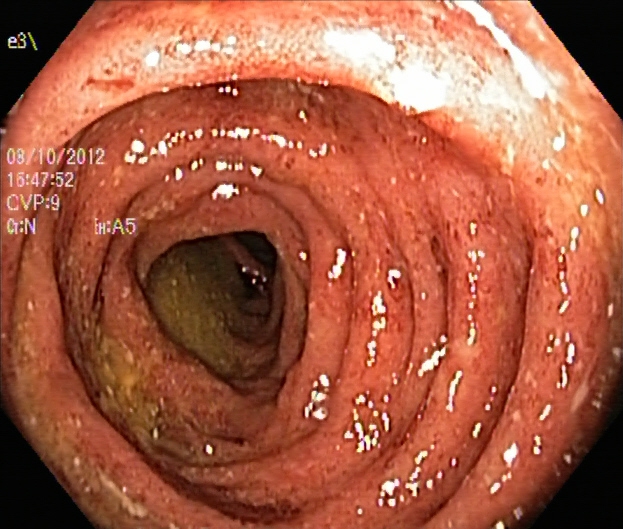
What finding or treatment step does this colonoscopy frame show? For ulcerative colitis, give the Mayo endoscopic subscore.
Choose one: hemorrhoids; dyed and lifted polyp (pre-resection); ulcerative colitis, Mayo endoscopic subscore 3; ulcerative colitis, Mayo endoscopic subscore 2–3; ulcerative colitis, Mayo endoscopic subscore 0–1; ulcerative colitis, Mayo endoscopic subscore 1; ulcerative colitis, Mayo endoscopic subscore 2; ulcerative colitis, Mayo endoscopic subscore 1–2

ulcerative colitis, Mayo endoscopic subscore 3